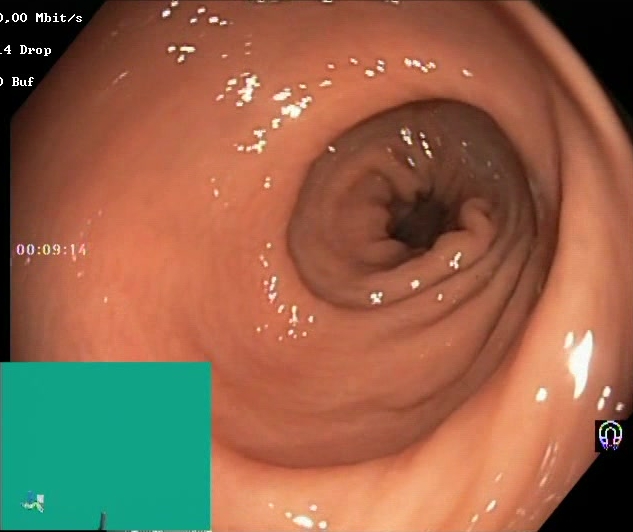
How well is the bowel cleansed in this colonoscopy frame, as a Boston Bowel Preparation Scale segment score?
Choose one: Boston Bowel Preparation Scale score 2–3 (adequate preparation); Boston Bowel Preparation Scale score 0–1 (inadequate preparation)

Boston Bowel Preparation Scale score 2–3 (adequate preparation)